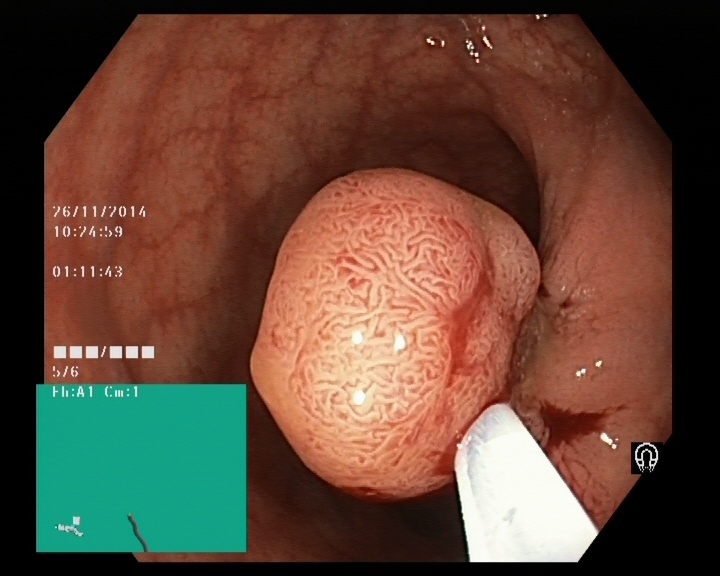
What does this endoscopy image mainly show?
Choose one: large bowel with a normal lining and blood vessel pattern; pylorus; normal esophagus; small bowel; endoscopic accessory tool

endoscopic accessory tool